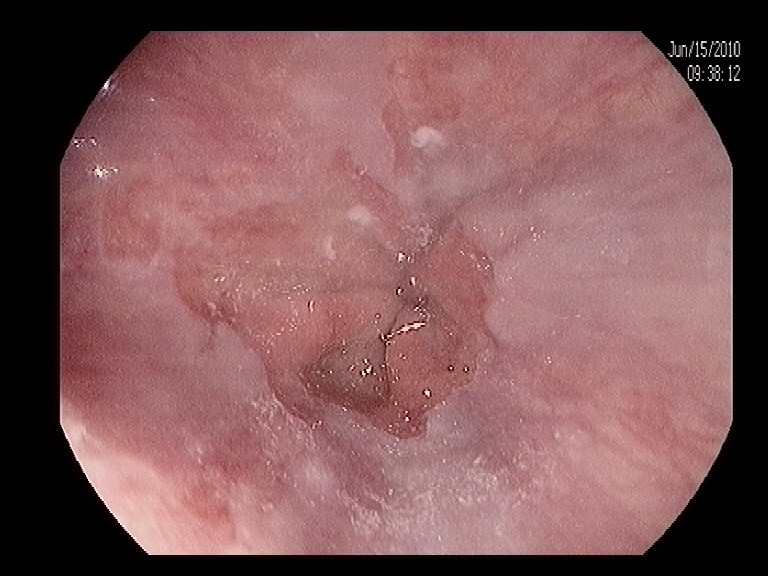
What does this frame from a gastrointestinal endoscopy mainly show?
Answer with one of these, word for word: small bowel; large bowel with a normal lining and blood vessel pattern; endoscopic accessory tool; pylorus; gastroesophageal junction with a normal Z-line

gastroesophageal junction with a normal Z-line